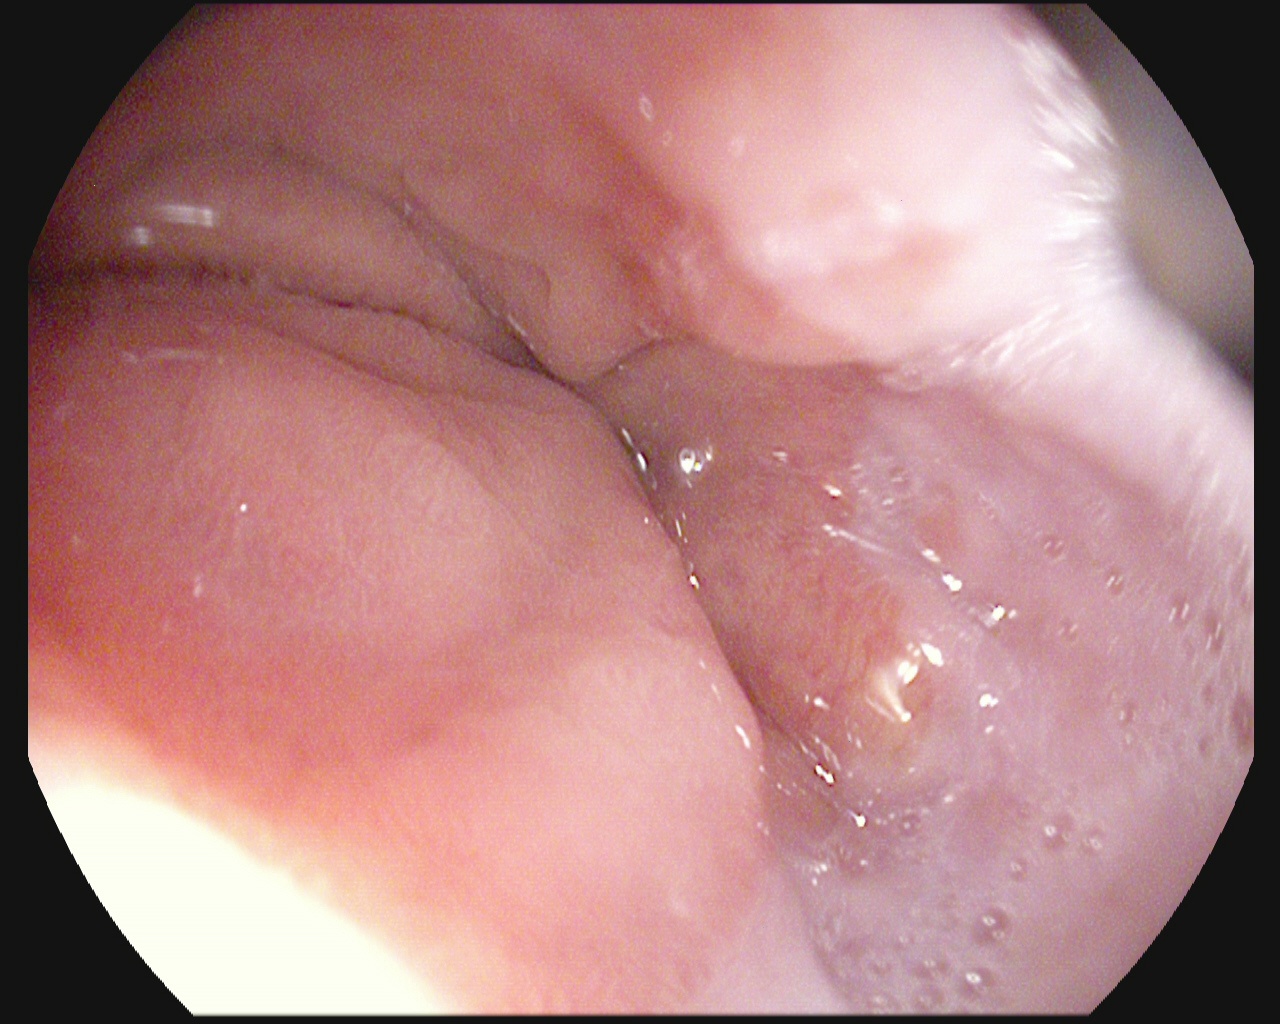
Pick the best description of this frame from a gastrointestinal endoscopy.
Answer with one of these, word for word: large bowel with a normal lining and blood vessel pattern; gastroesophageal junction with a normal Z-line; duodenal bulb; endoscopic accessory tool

gastroesophageal junction with a normal Z-line